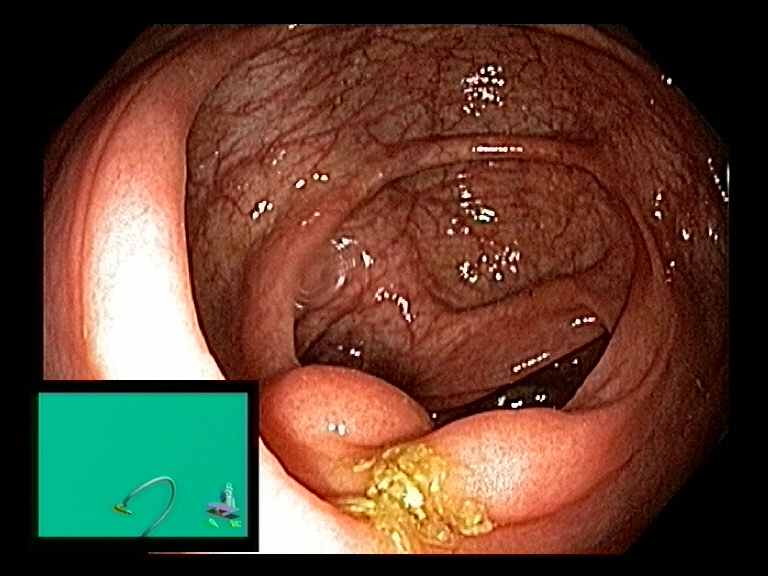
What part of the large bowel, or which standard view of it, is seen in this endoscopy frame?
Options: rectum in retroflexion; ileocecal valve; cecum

ileocecal valve